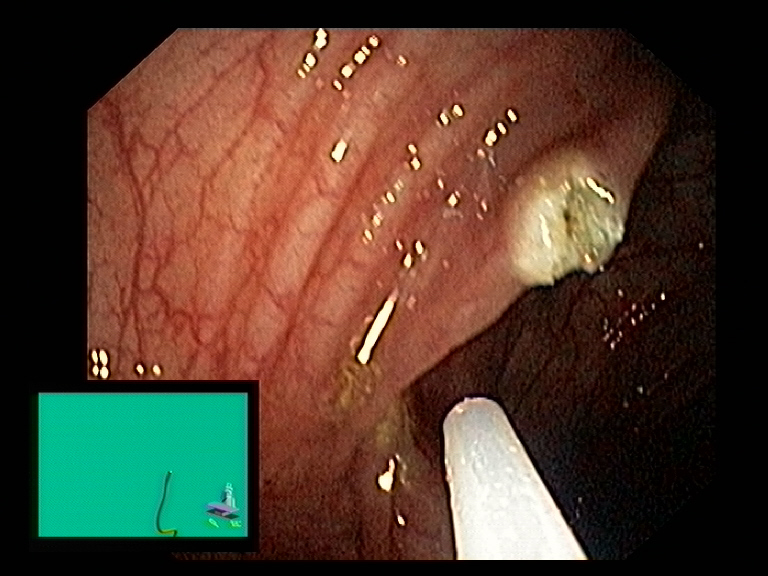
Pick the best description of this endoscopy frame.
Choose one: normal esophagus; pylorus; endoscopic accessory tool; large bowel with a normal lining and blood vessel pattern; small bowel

endoscopic accessory tool